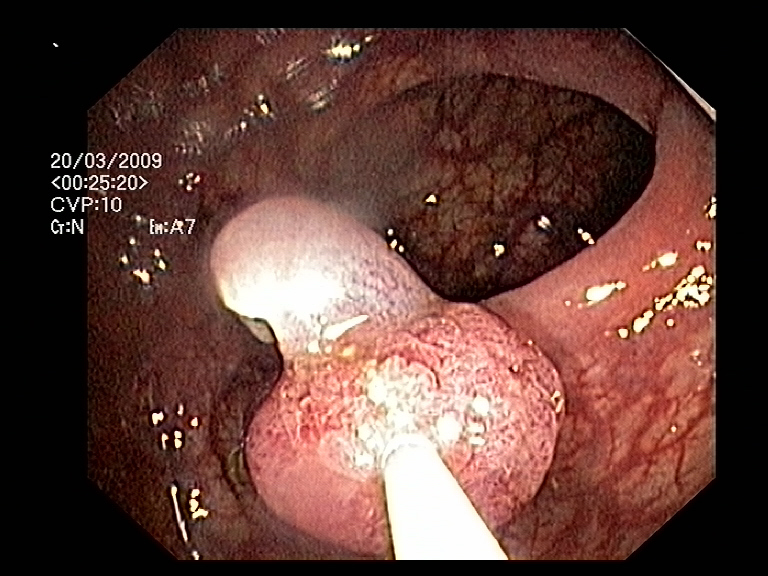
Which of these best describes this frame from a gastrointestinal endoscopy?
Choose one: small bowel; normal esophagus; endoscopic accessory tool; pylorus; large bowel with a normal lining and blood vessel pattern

endoscopic accessory tool